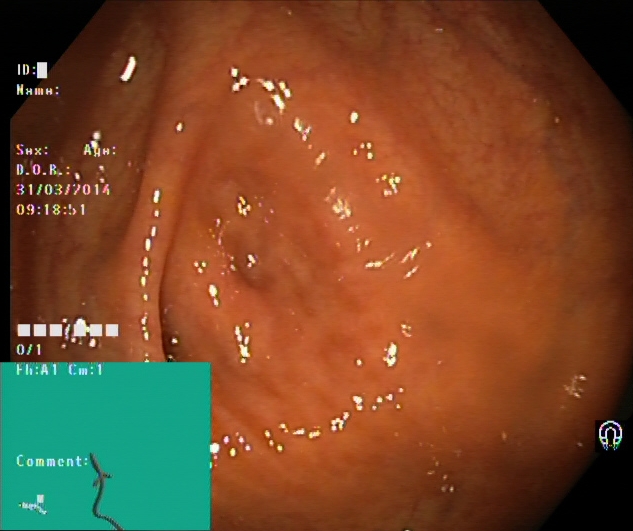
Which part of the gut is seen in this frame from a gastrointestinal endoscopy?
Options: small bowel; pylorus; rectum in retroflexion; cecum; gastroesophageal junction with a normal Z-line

cecum